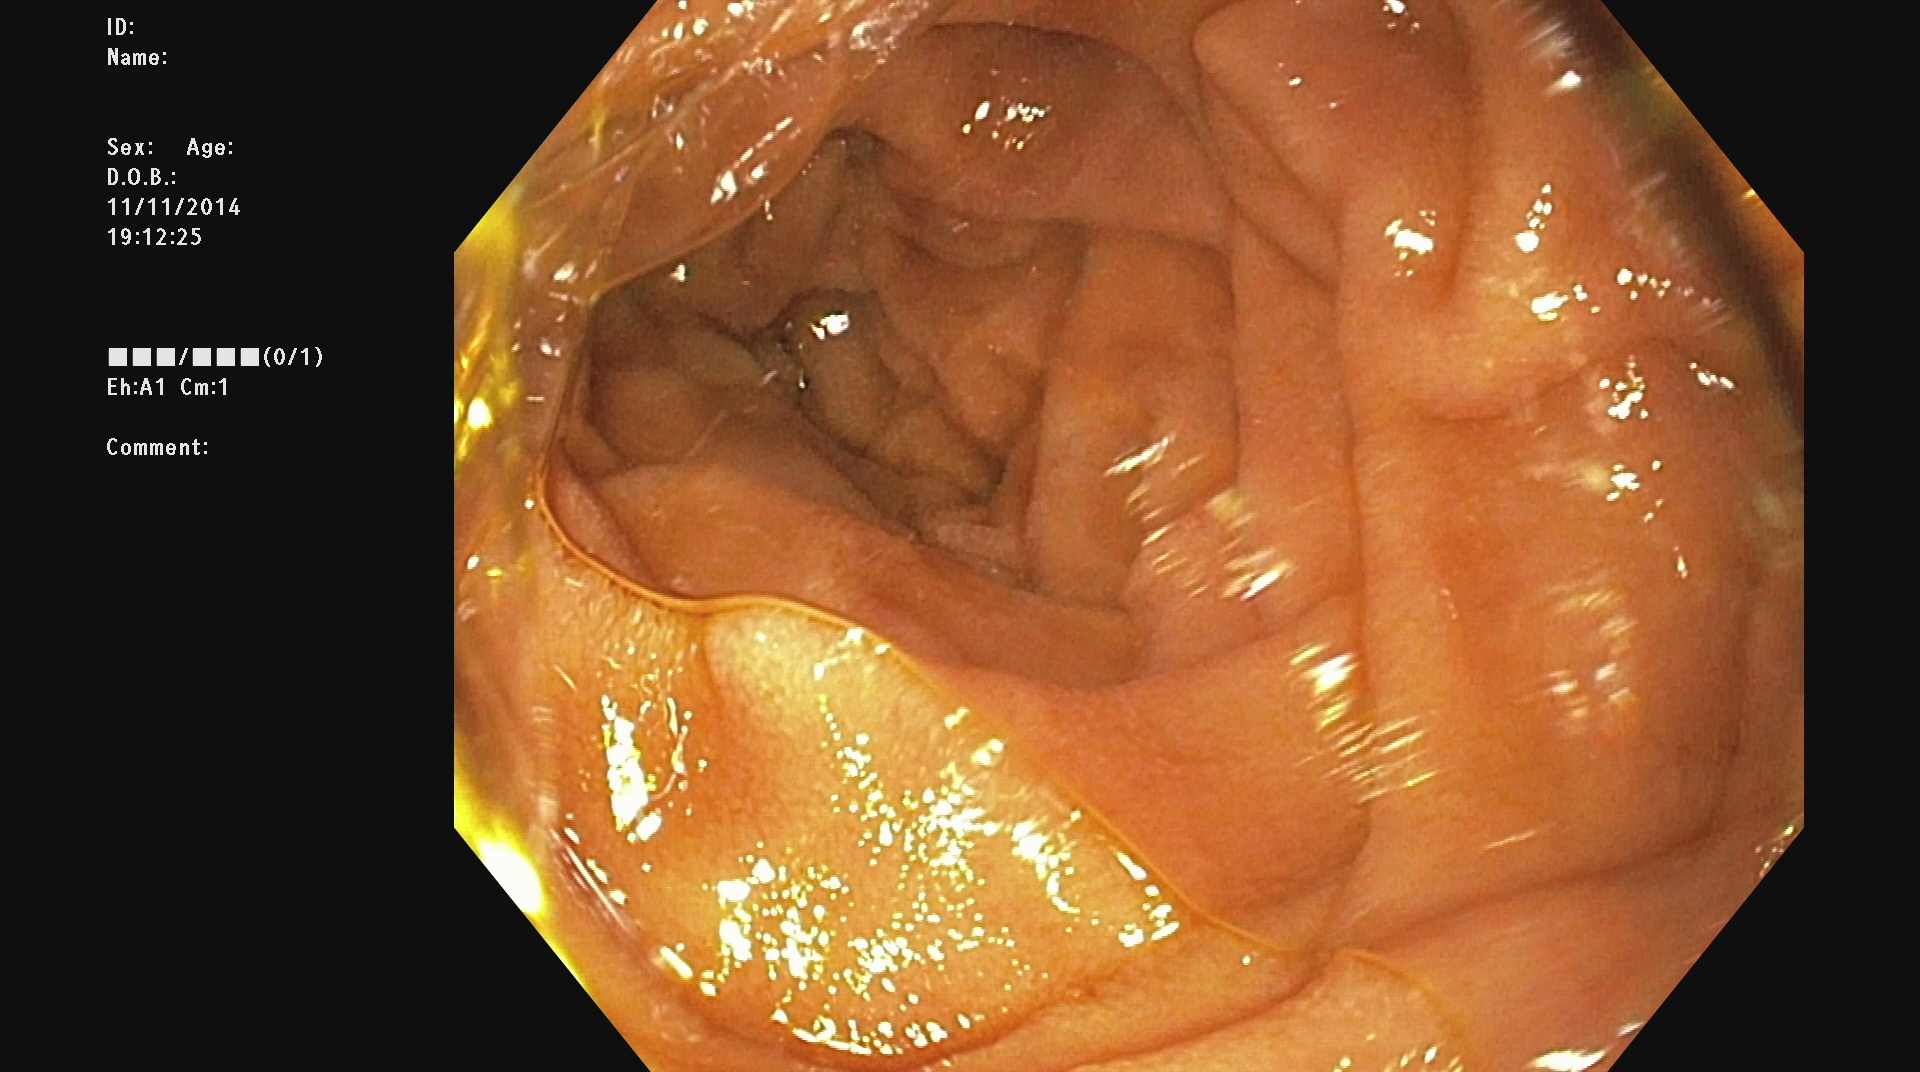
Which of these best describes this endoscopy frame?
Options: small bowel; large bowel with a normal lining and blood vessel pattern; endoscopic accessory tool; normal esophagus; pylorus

small bowel